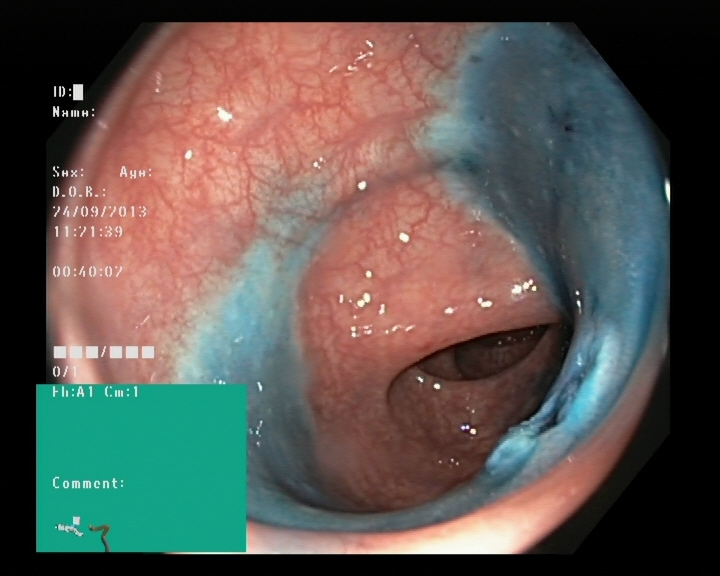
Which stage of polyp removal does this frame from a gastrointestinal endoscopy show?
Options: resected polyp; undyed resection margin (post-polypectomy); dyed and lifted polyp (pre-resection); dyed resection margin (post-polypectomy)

dyed resection margin (post-polypectomy)